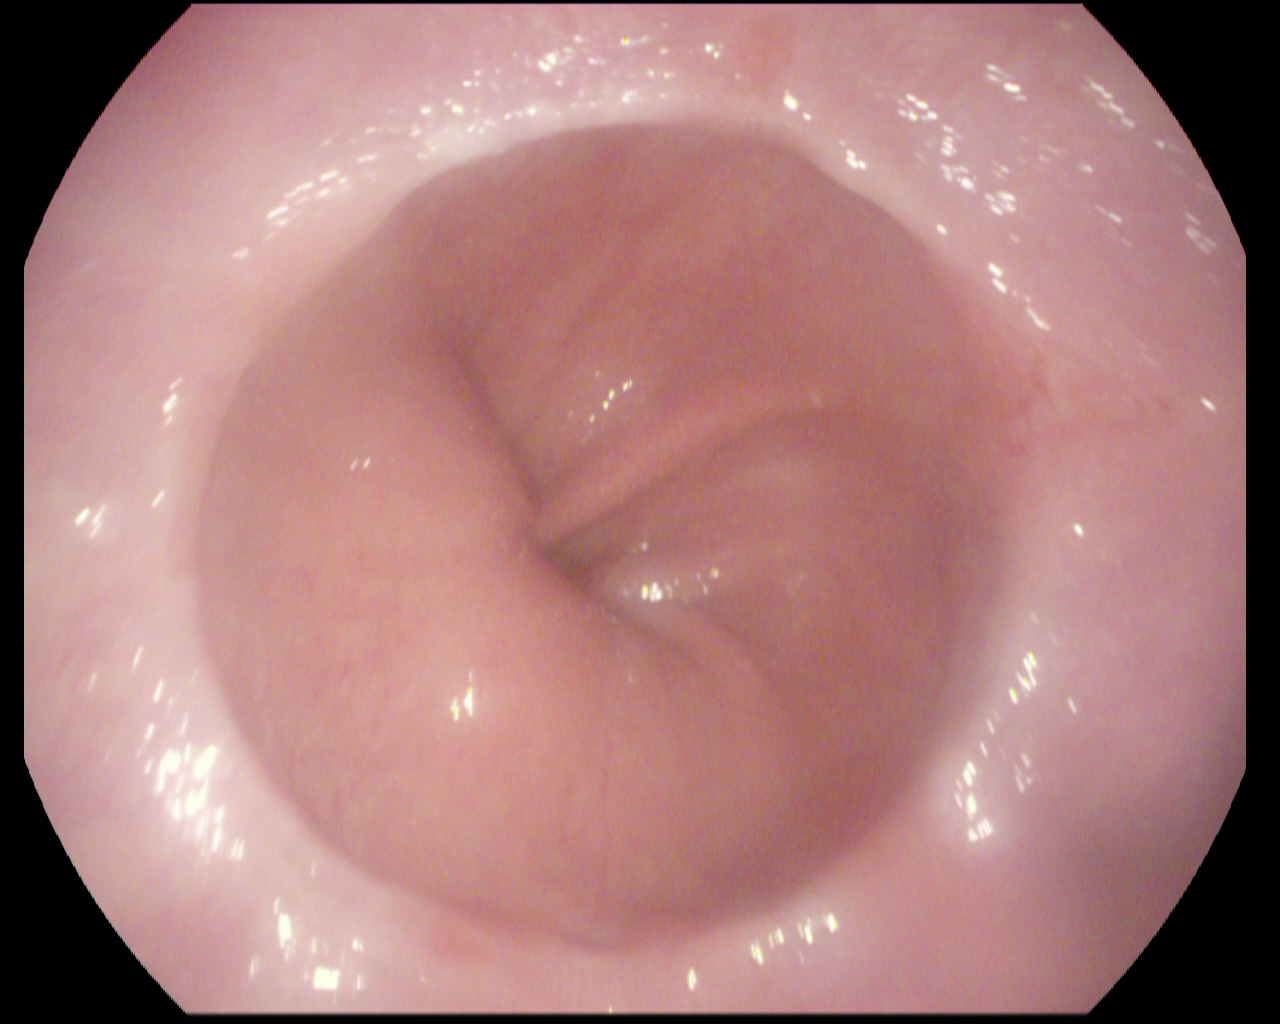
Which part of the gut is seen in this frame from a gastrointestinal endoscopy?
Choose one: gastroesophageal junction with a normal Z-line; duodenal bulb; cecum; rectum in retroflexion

gastroesophageal junction with a normal Z-line